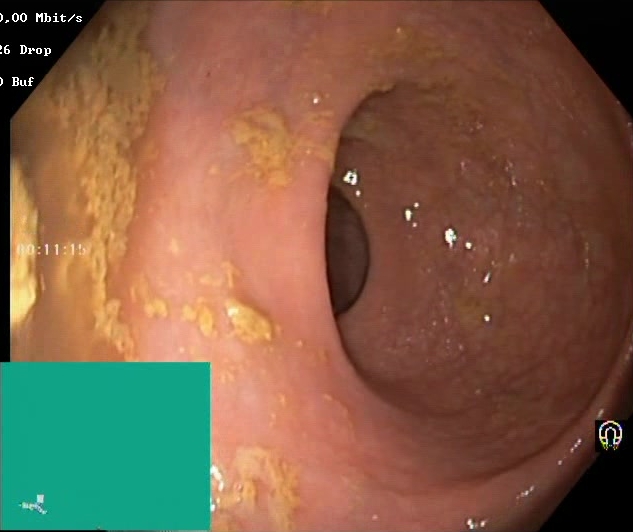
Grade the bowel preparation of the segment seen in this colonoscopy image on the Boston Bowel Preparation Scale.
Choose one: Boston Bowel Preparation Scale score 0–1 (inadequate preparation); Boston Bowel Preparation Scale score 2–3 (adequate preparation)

Boston Bowel Preparation Scale score 0–1 (inadequate preparation)